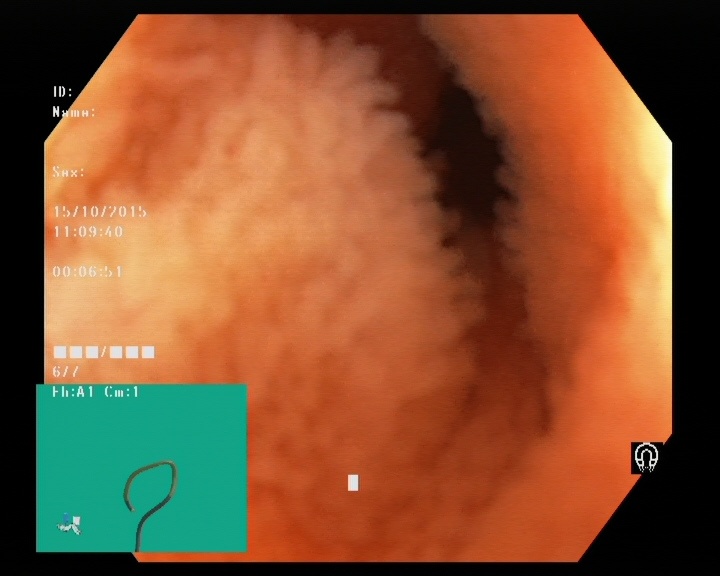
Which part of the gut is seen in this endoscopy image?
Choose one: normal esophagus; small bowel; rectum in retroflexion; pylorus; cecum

small bowel